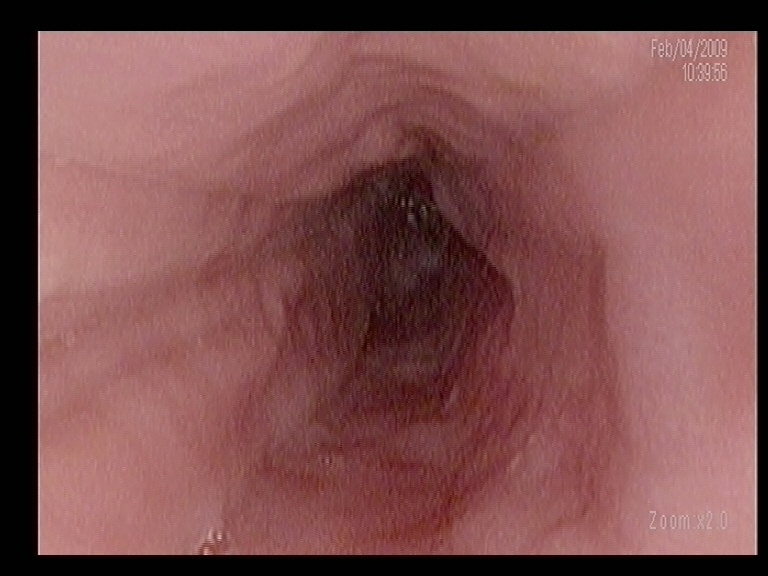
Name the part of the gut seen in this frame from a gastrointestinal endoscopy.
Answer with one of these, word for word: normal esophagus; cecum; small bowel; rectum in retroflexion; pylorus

normal esophagus